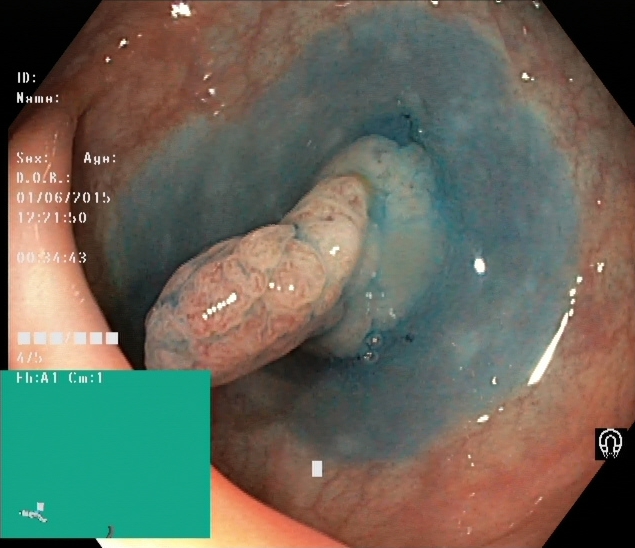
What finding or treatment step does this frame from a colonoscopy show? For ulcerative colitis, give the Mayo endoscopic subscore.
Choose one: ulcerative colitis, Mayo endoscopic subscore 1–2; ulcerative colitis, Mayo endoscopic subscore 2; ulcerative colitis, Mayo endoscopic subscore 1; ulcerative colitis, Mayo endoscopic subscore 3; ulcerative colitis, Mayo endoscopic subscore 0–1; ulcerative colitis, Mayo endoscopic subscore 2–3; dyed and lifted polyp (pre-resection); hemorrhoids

dyed and lifted polyp (pre-resection)